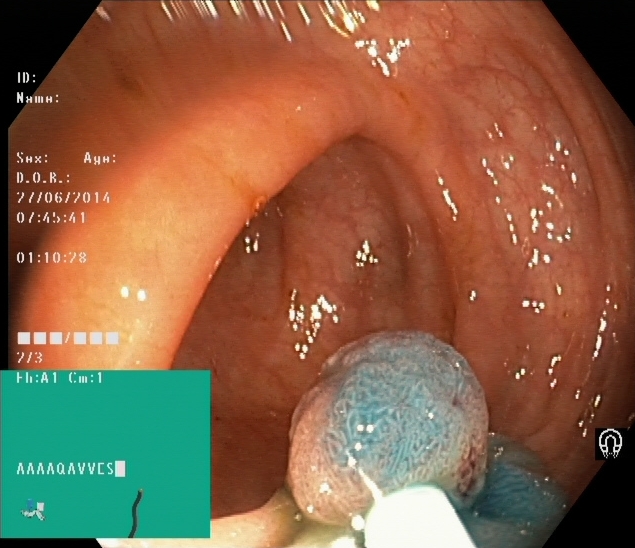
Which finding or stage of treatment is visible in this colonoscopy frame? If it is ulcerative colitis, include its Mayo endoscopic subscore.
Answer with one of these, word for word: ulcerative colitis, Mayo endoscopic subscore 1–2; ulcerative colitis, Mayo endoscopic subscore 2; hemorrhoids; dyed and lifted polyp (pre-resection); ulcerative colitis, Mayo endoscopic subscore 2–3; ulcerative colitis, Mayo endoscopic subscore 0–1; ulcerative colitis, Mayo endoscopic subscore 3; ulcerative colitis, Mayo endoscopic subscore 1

dyed and lifted polyp (pre-resection)